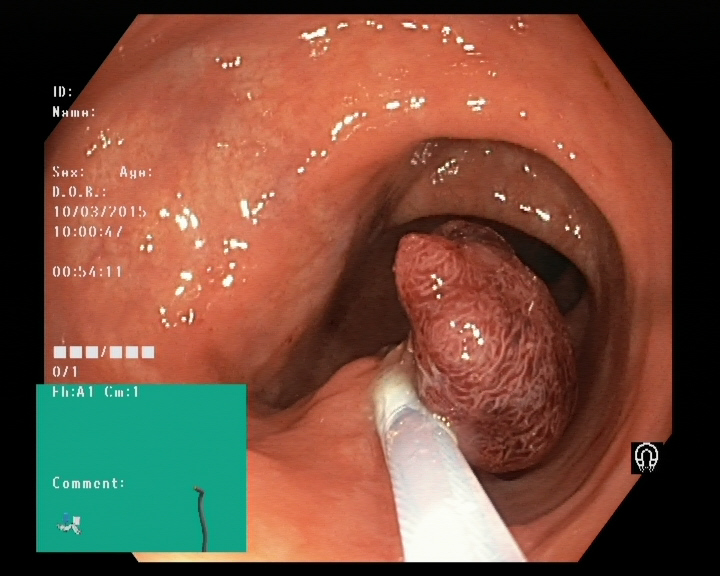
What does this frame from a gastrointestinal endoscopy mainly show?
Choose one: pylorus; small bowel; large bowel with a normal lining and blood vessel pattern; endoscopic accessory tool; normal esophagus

endoscopic accessory tool